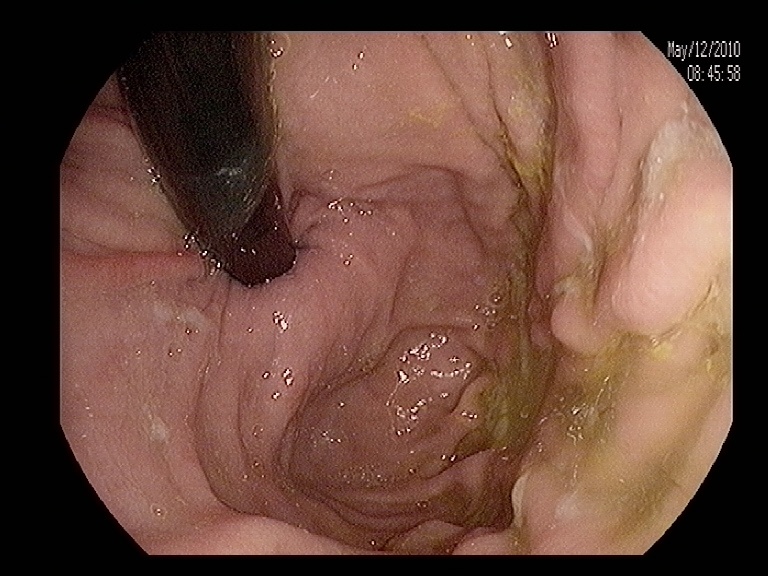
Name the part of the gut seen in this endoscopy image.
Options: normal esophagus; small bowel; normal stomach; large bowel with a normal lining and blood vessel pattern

normal stomach